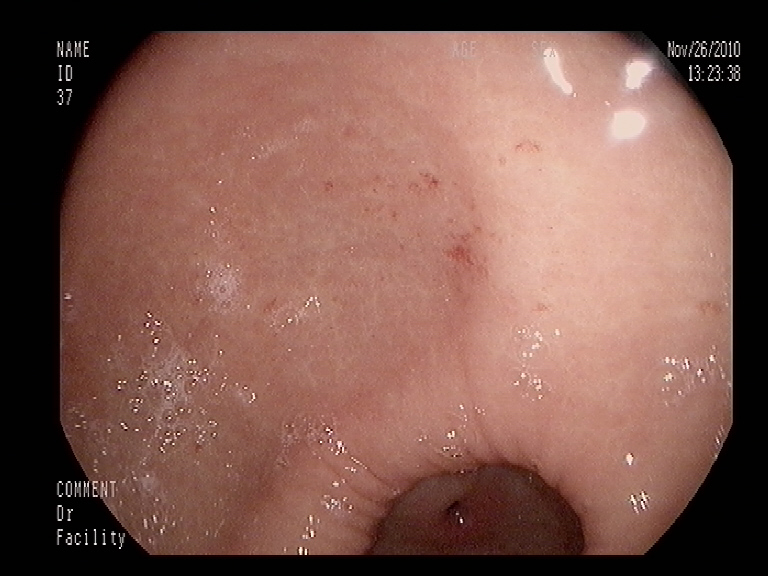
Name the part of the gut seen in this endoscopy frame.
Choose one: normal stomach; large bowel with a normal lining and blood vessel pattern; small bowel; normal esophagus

normal stomach